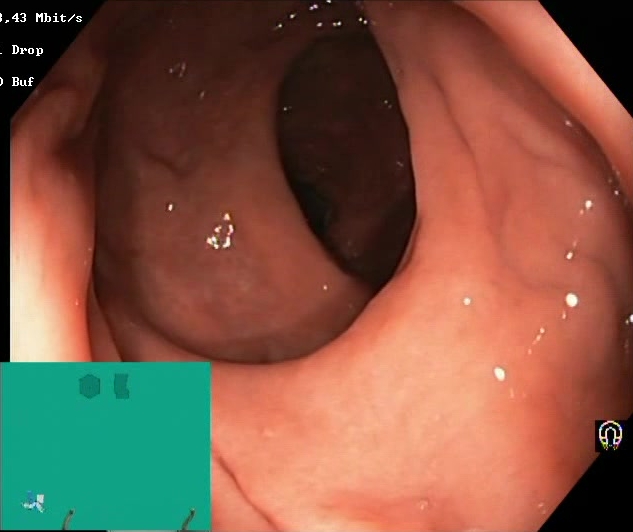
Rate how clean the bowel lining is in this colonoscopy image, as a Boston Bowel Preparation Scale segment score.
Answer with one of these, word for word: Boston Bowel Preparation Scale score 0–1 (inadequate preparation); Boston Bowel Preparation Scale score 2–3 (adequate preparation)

Boston Bowel Preparation Scale score 2–3 (adequate preparation)